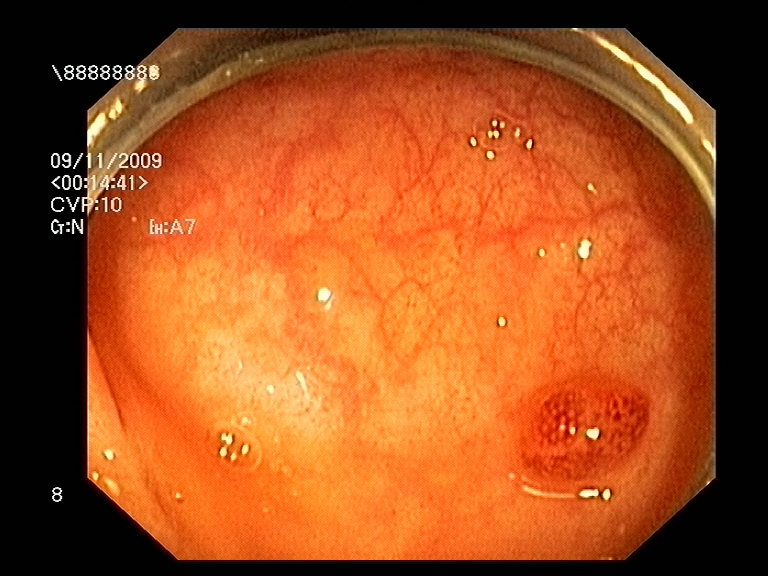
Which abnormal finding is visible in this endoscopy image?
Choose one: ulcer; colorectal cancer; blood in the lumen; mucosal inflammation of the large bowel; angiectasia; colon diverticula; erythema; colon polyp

colon polyp